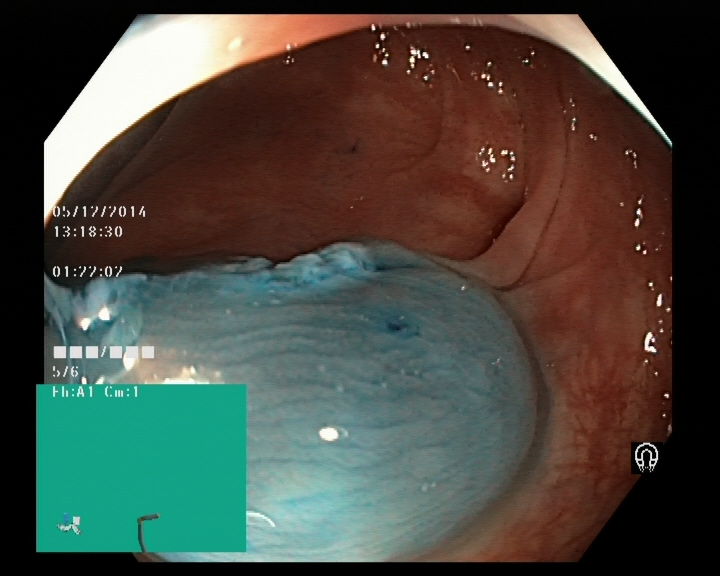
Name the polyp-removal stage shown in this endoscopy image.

dyed resection margin (post-polypectomy)